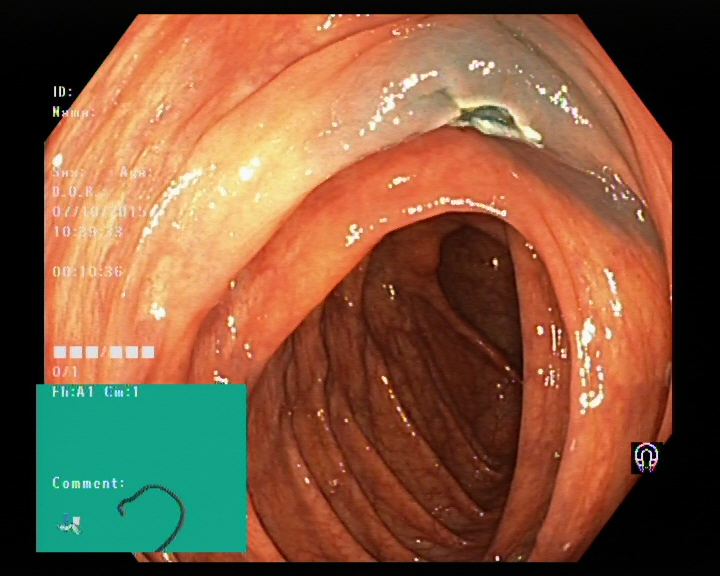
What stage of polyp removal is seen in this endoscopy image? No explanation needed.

dyed resection margin (post-polypectomy)